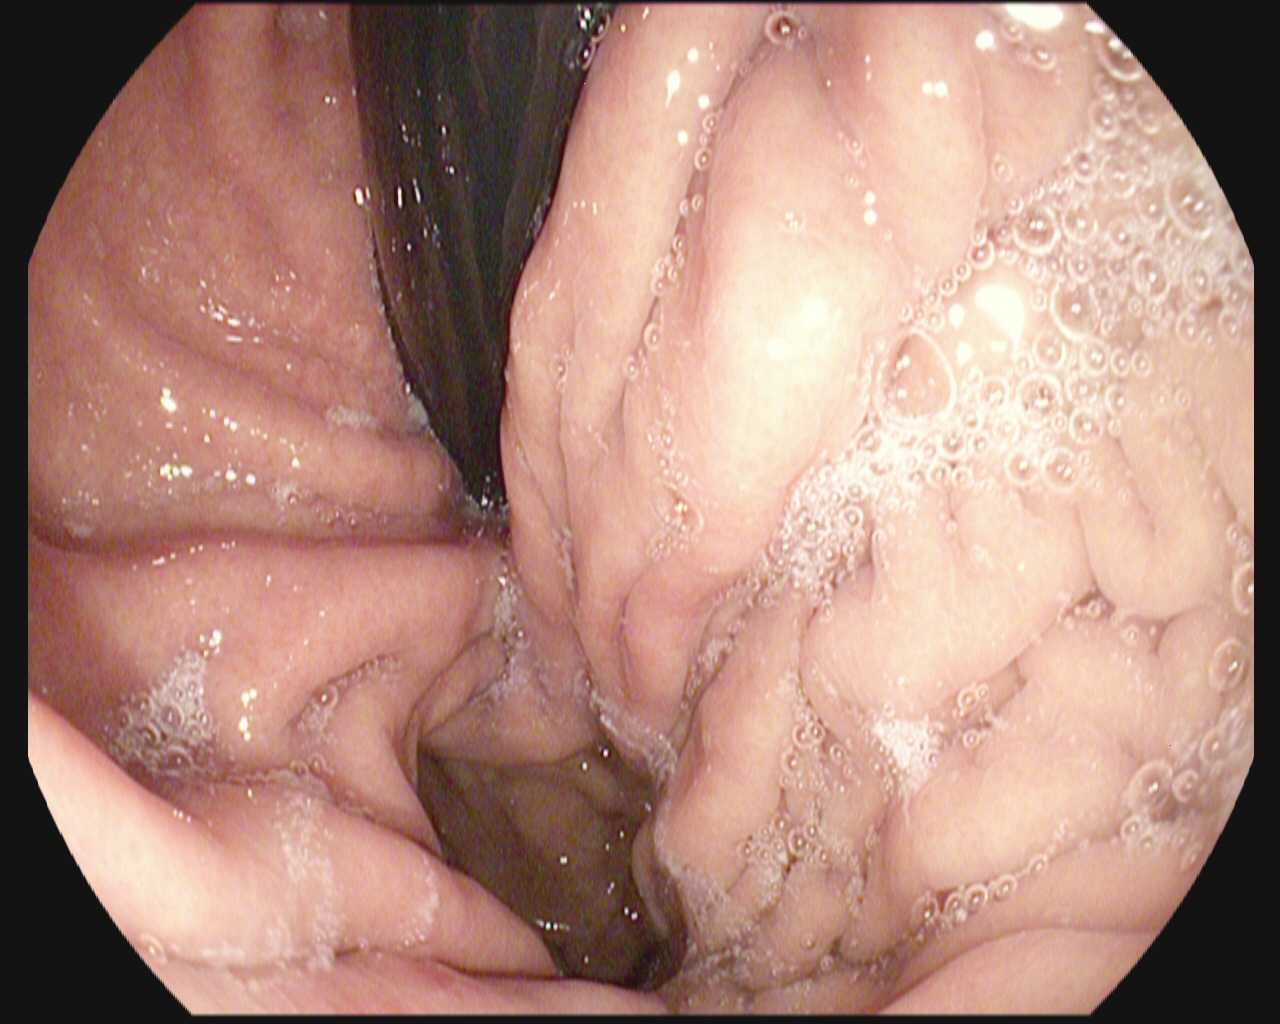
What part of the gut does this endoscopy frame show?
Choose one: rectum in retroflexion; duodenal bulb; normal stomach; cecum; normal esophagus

normal stomach